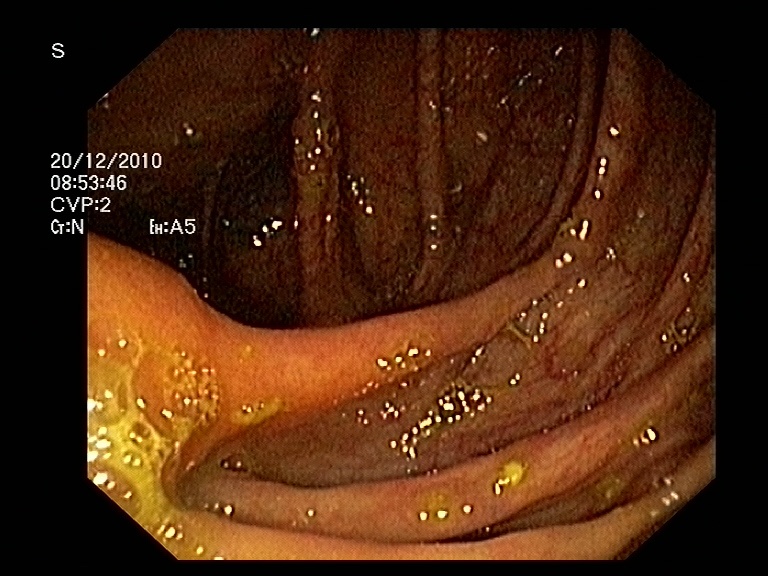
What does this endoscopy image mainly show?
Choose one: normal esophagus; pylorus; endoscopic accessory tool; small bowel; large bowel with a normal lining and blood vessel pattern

large bowel with a normal lining and blood vessel pattern